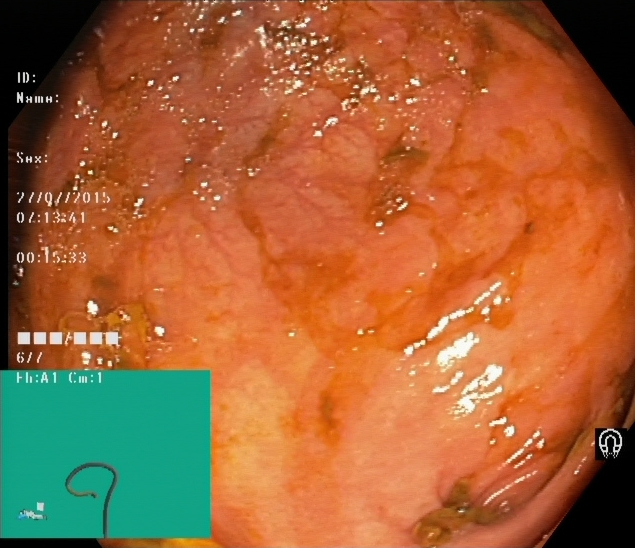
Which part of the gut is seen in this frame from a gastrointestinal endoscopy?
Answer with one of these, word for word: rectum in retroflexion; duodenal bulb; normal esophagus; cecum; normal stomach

cecum